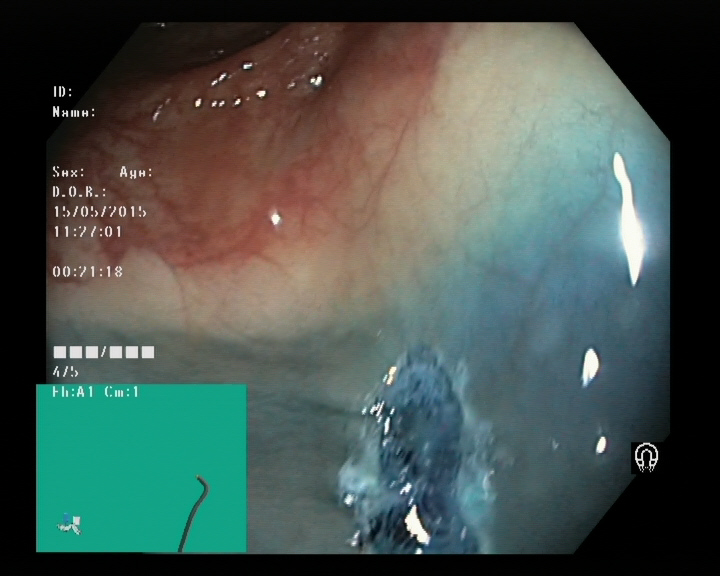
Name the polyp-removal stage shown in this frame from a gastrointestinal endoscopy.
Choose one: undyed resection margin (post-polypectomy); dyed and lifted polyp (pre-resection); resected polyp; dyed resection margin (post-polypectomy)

dyed resection margin (post-polypectomy)